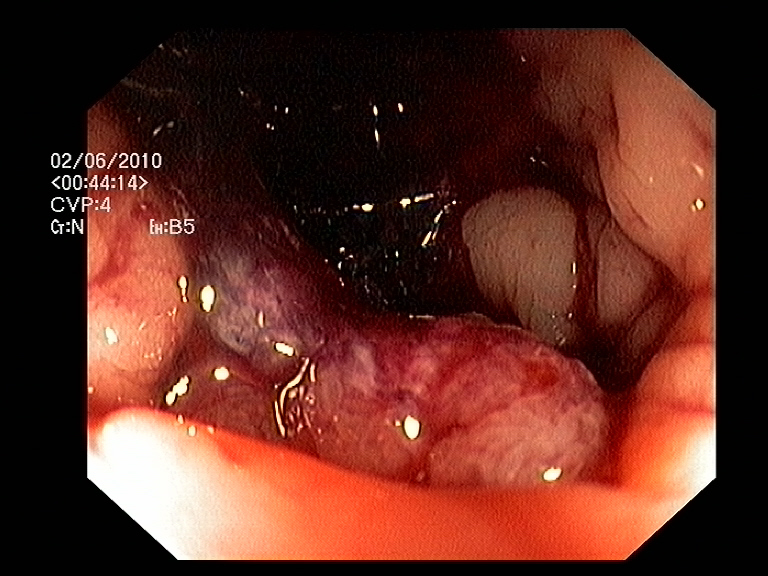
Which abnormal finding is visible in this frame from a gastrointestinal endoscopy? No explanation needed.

colorectal cancer